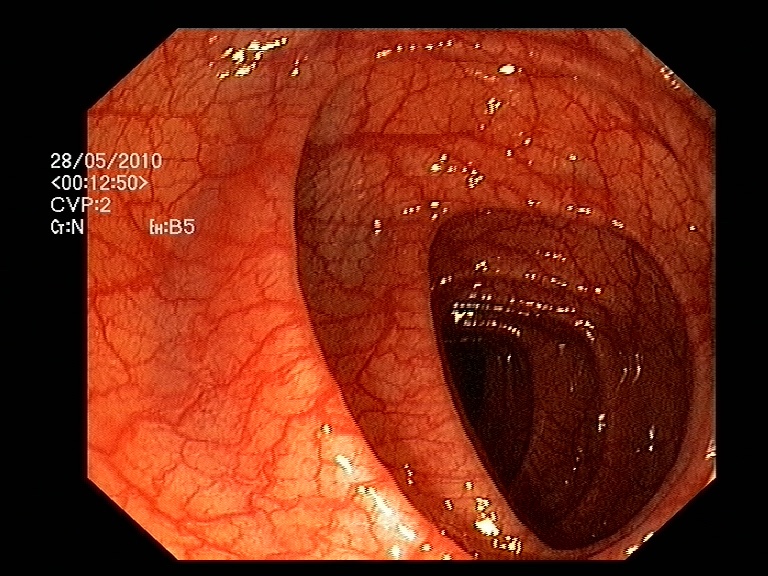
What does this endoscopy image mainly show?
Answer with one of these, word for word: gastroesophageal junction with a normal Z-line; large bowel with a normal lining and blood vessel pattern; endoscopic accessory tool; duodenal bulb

large bowel with a normal lining and blood vessel pattern